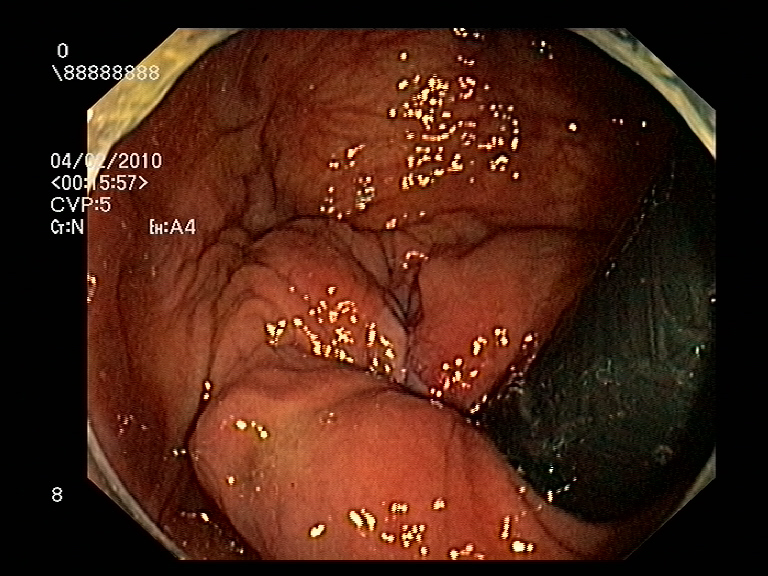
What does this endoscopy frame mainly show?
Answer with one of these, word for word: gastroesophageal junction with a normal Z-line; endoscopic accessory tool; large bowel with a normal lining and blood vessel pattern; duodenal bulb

endoscopic accessory tool